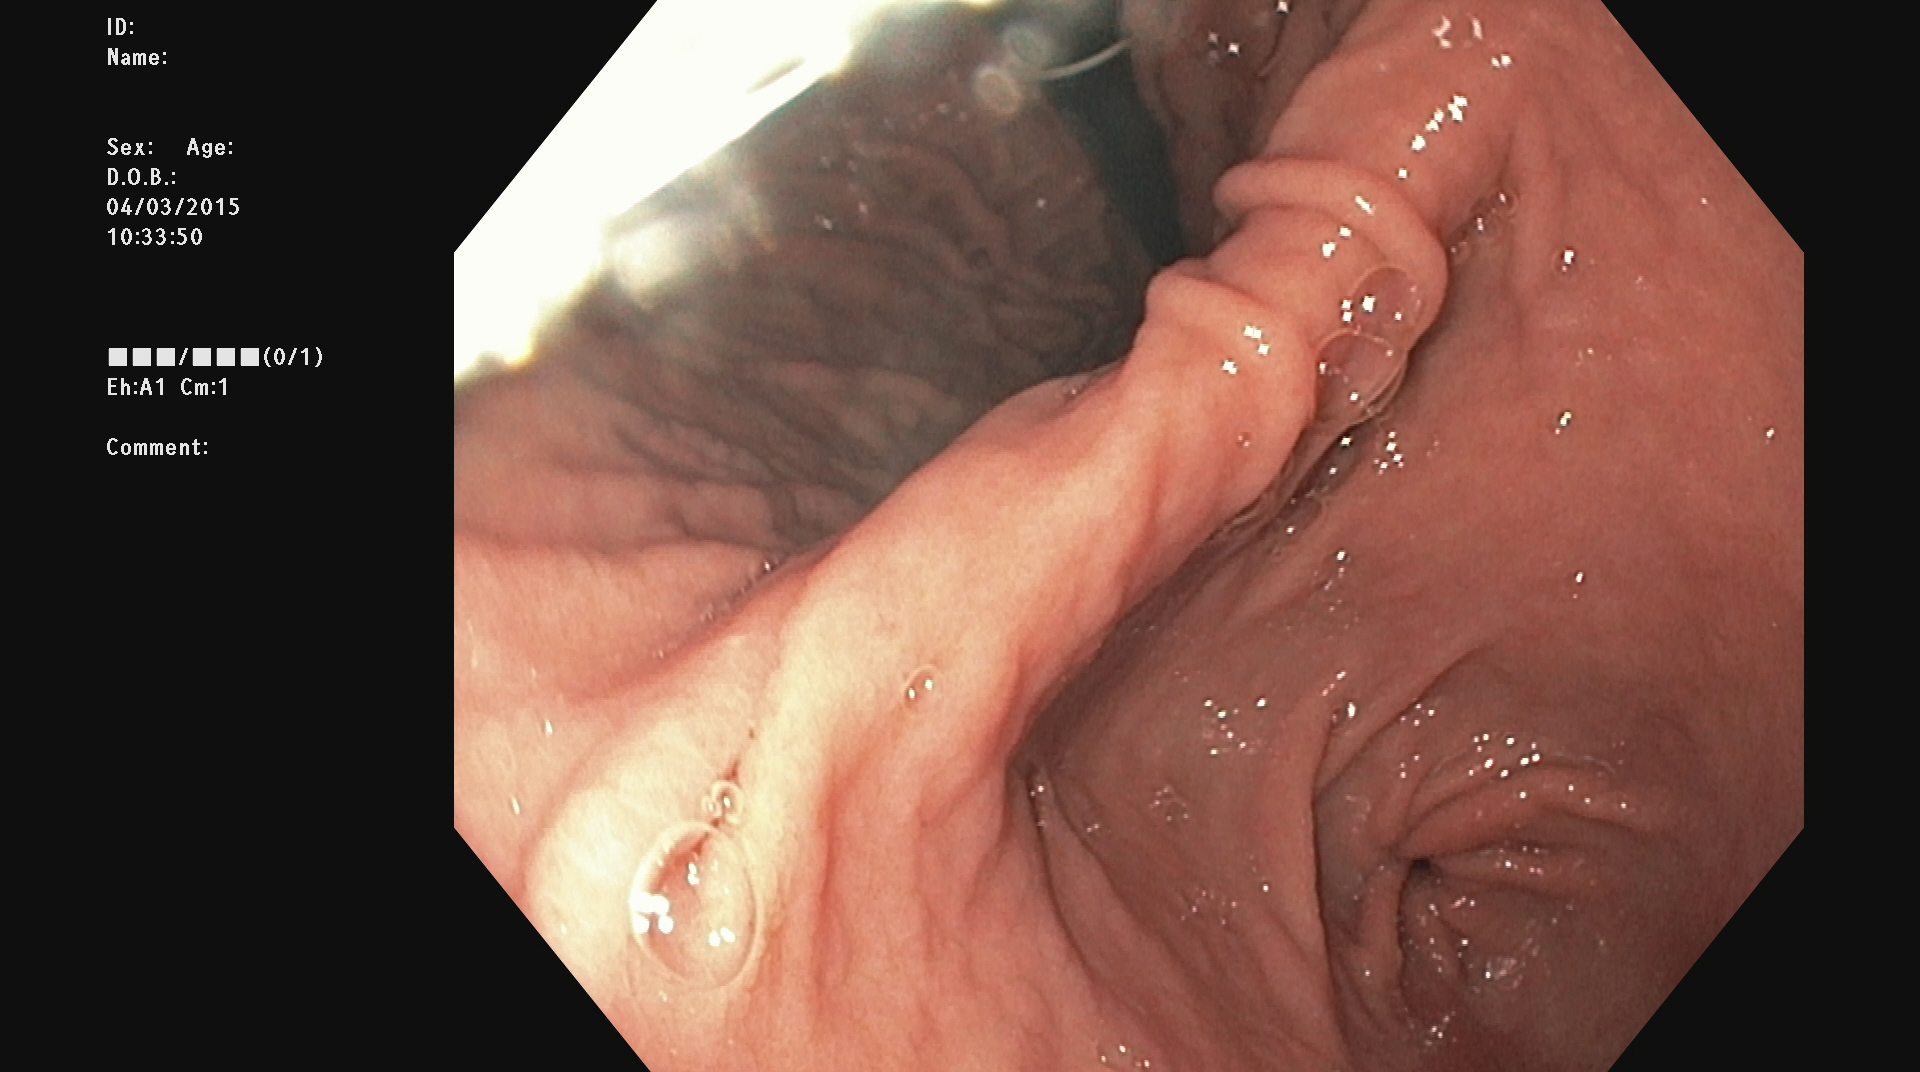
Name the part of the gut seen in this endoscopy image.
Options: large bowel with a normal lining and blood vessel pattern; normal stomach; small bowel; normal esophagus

normal stomach